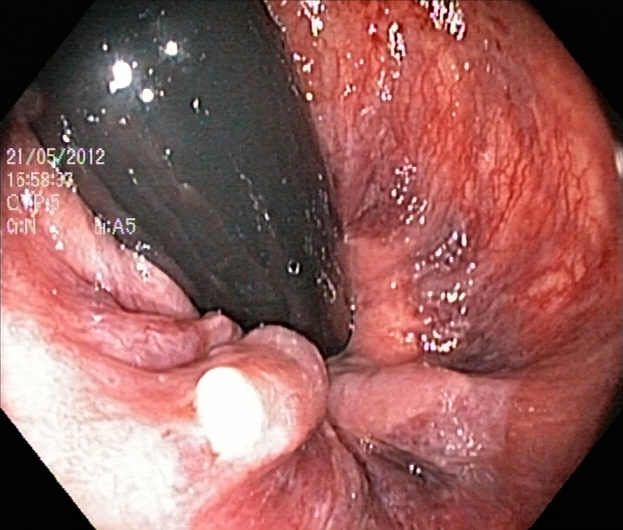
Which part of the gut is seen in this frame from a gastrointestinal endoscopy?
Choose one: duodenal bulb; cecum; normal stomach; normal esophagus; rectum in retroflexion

rectum in retroflexion